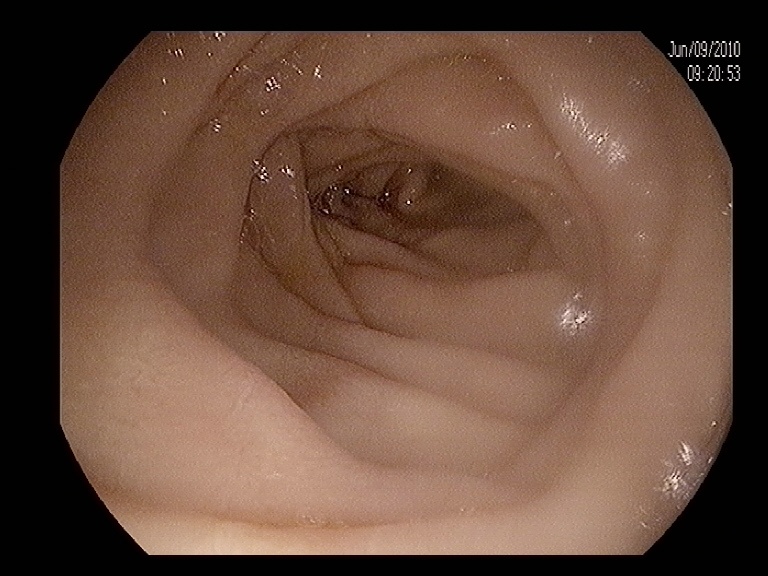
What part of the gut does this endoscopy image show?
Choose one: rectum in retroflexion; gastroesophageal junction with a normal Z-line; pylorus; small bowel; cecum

small bowel